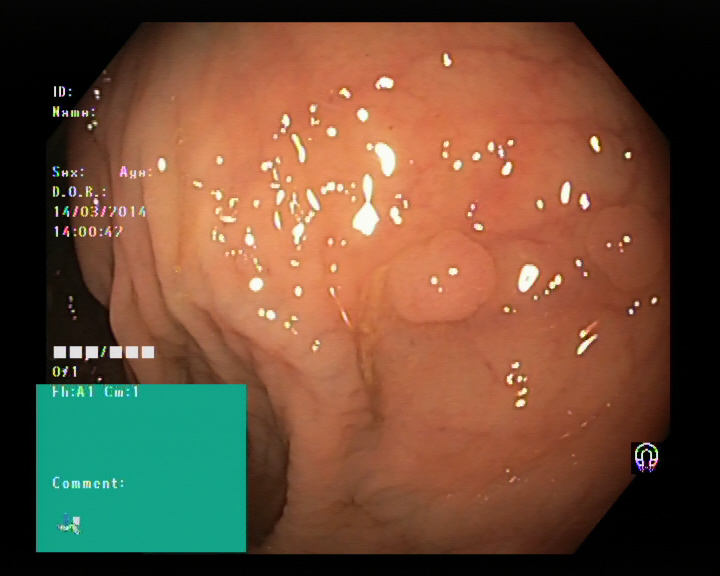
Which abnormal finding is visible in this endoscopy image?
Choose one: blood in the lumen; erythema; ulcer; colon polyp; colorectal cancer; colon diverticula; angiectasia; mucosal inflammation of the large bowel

colon polyp